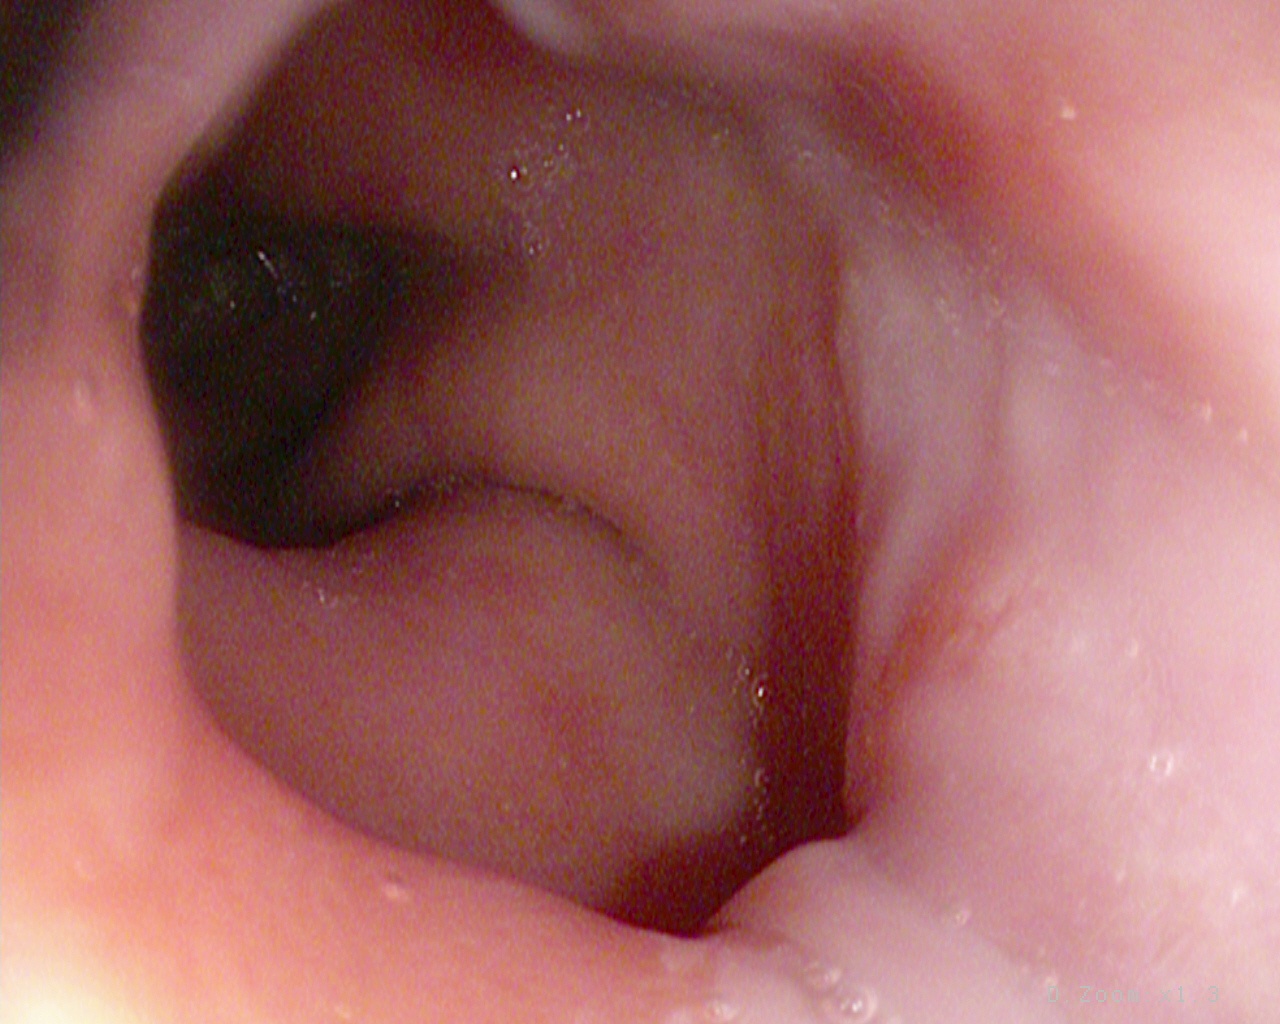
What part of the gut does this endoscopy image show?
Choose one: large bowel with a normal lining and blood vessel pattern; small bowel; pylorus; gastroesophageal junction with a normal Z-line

gastroesophageal junction with a normal Z-line